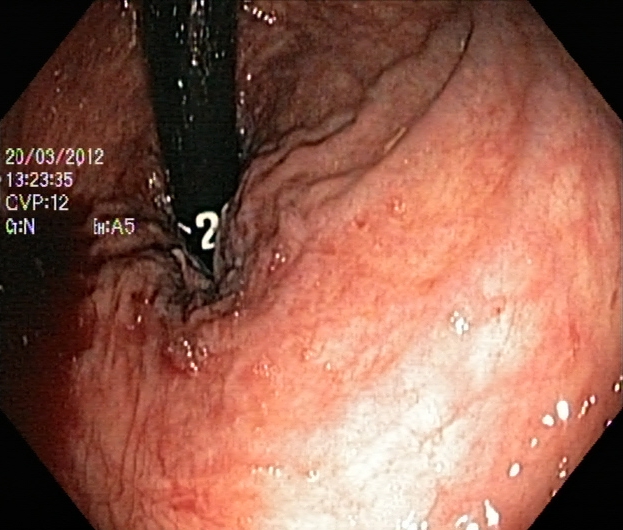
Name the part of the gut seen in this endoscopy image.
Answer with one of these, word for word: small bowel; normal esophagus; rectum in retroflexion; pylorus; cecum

rectum in retroflexion